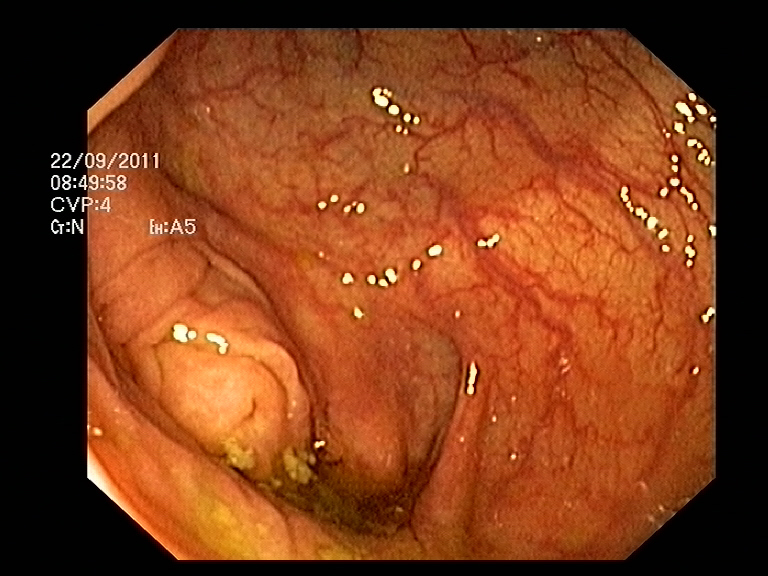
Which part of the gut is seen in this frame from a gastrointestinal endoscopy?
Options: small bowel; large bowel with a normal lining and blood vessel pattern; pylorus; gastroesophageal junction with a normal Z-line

large bowel with a normal lining and blood vessel pattern